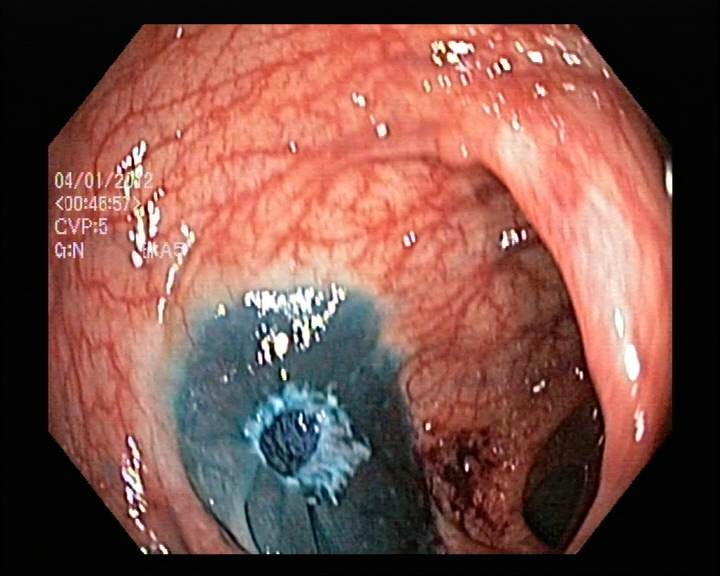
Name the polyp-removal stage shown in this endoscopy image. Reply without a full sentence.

dyed resection margin (post-polypectomy)